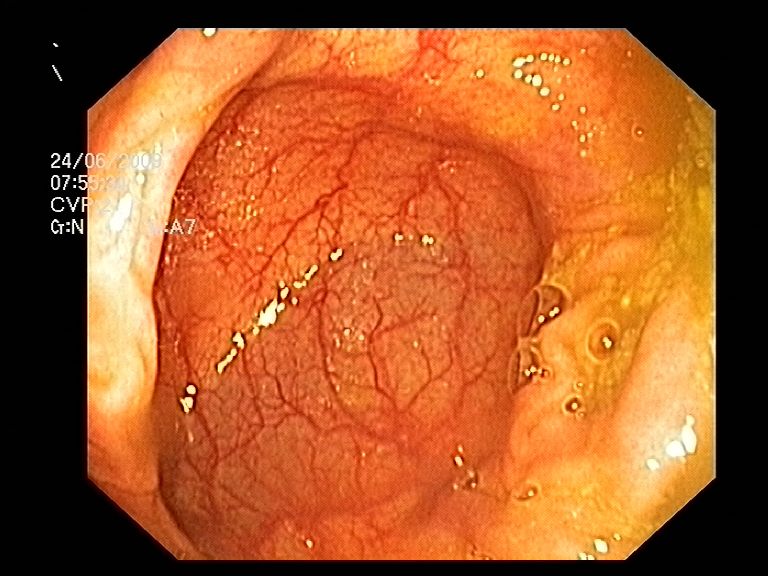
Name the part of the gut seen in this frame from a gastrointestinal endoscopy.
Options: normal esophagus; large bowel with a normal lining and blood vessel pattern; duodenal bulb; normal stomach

large bowel with a normal lining and blood vessel pattern